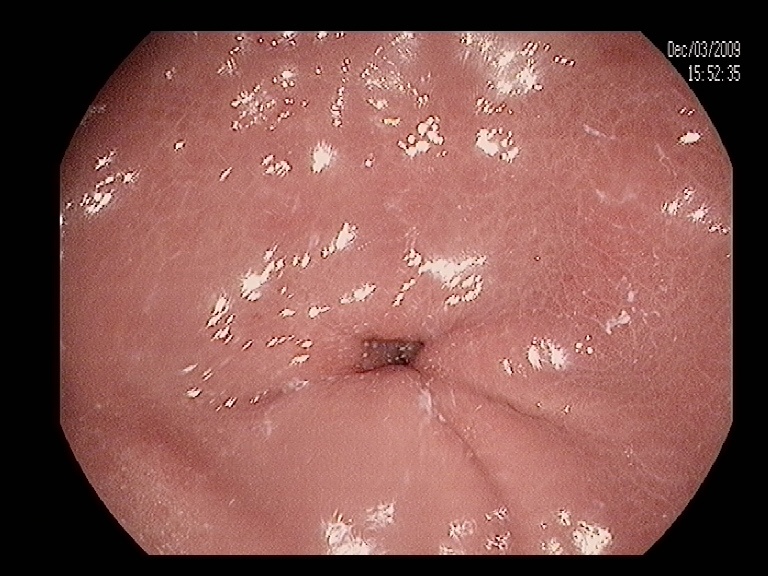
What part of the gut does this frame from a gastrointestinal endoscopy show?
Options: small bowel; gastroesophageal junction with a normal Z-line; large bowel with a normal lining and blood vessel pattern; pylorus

pylorus